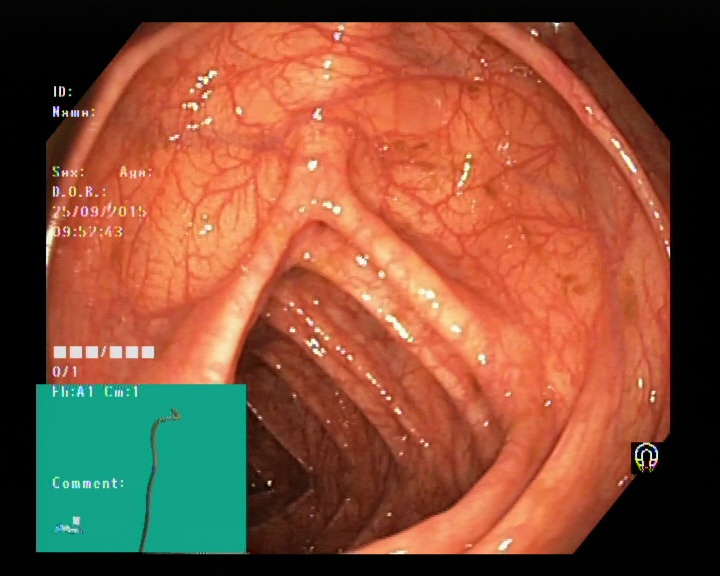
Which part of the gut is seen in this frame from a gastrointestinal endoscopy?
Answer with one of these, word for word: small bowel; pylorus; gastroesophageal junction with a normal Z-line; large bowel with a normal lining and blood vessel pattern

large bowel with a normal lining and blood vessel pattern